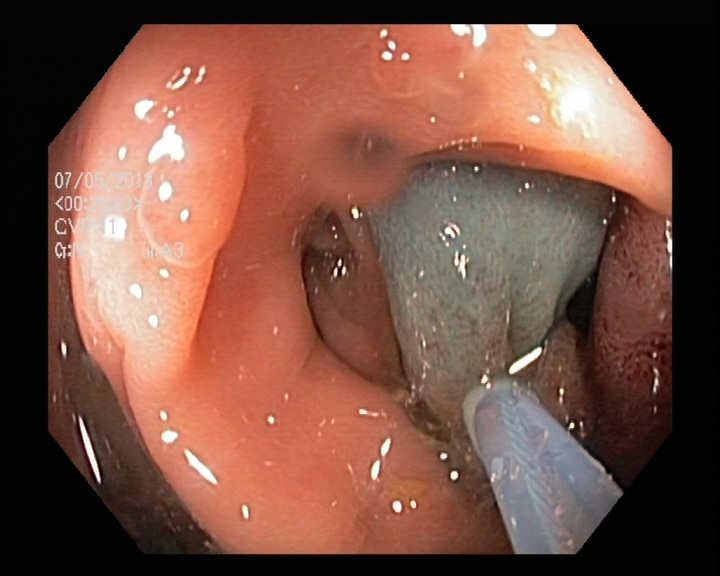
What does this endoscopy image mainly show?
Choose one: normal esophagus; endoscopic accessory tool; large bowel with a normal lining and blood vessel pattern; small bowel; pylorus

endoscopic accessory tool